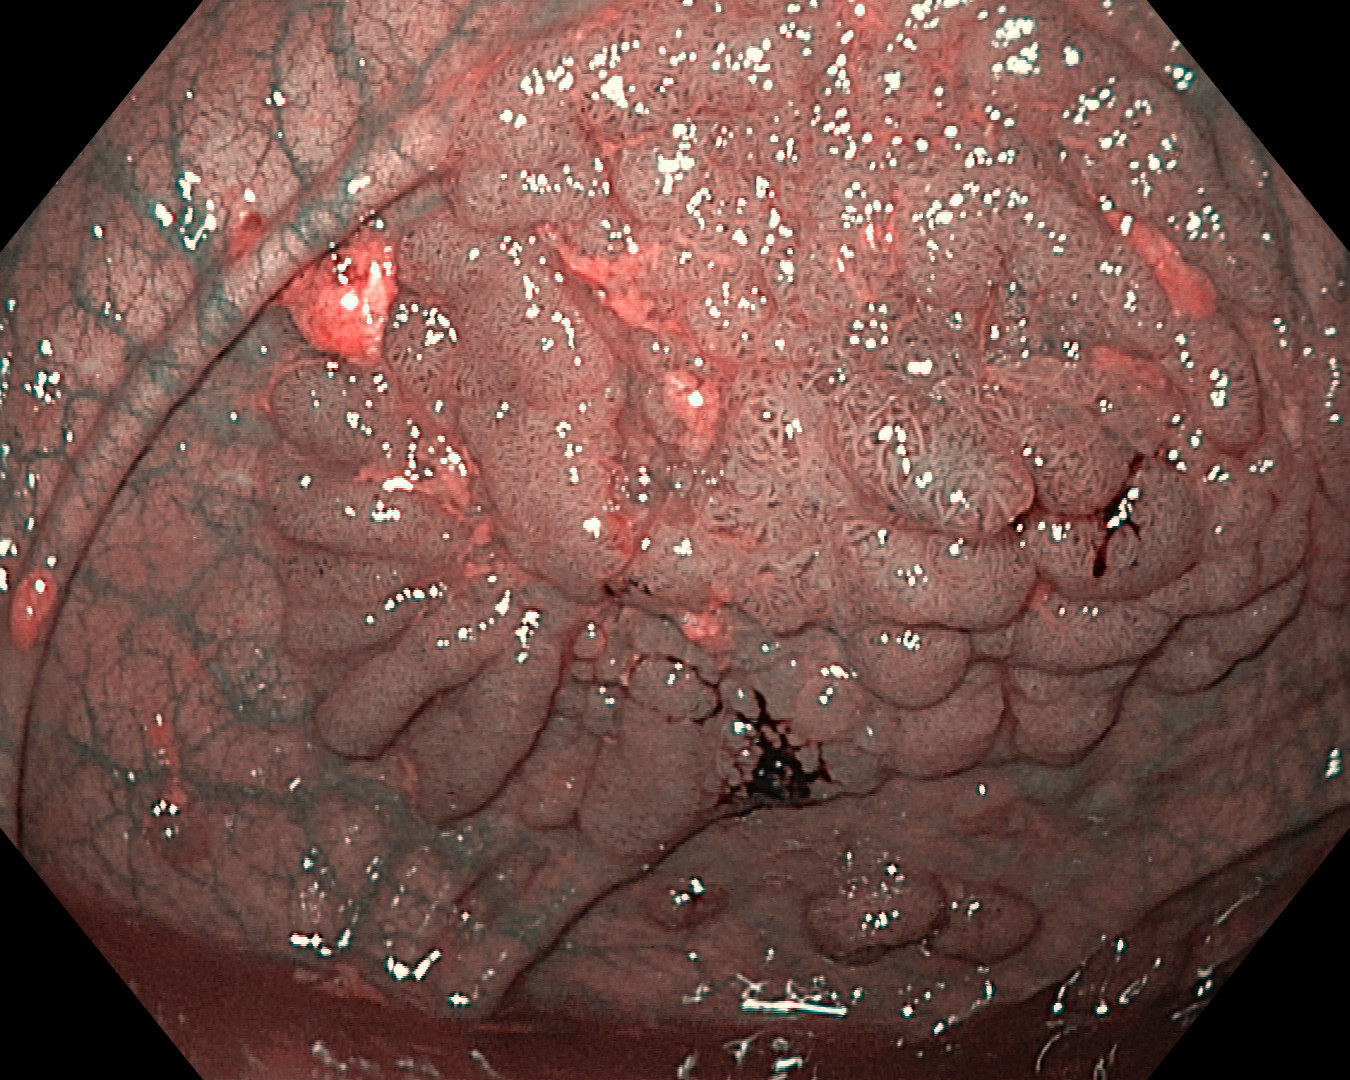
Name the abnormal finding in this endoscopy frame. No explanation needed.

colon polyp